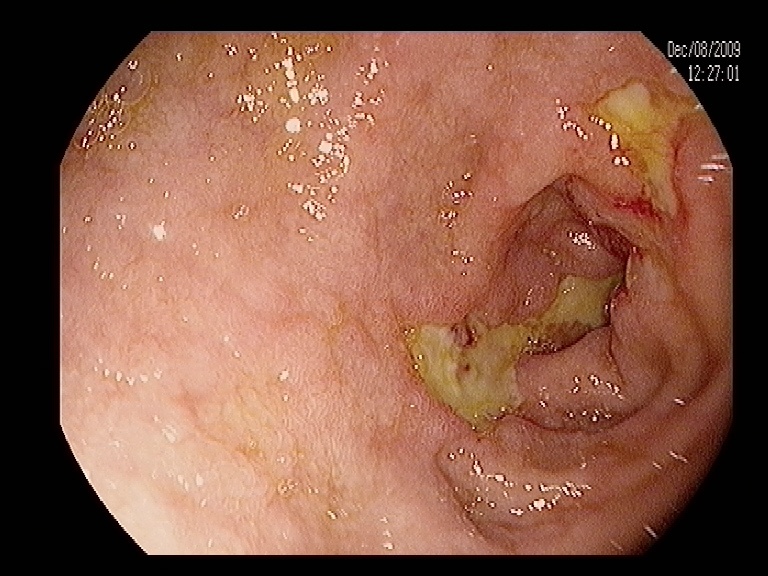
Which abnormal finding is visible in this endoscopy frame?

ulcer